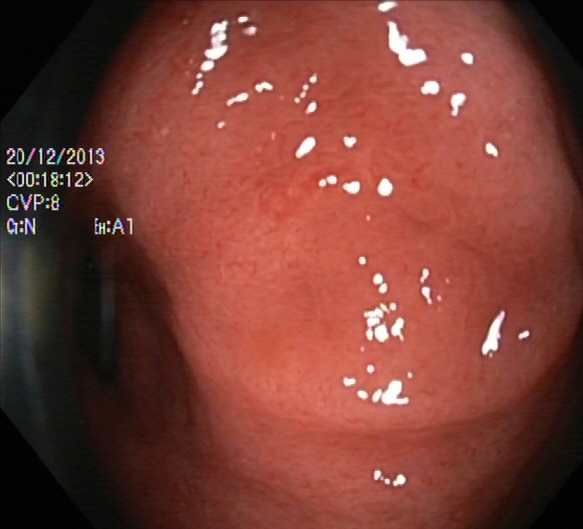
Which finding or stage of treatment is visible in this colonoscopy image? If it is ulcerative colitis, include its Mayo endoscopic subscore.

ulcerative colitis, Mayo endoscopic subscore 2